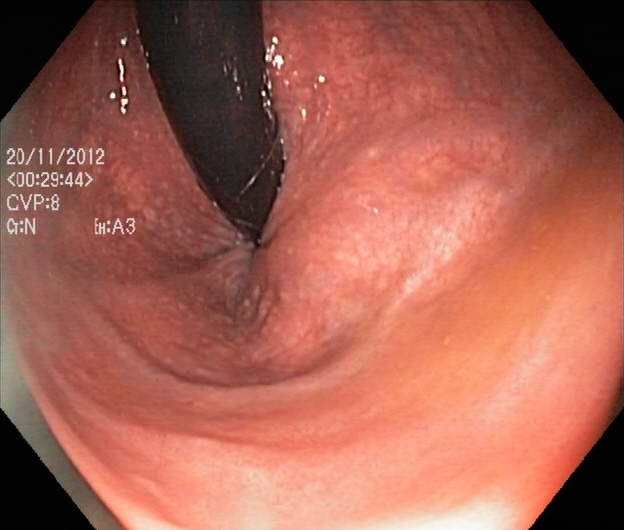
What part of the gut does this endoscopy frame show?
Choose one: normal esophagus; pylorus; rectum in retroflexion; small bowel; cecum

rectum in retroflexion